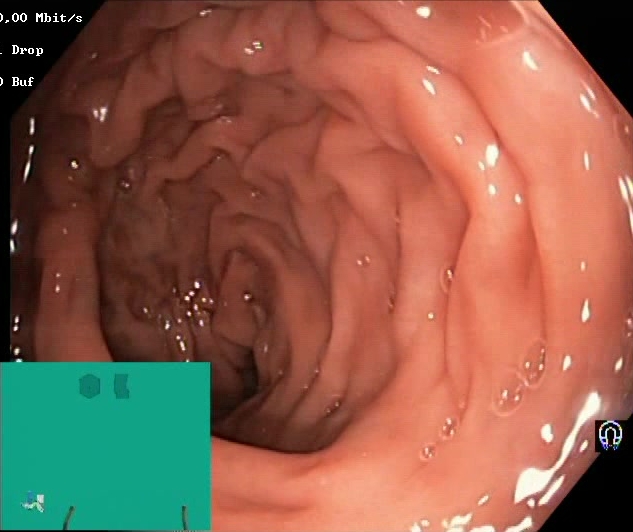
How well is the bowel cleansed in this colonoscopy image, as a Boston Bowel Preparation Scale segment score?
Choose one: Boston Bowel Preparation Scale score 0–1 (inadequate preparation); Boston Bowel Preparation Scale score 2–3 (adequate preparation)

Boston Bowel Preparation Scale score 2–3 (adequate preparation)